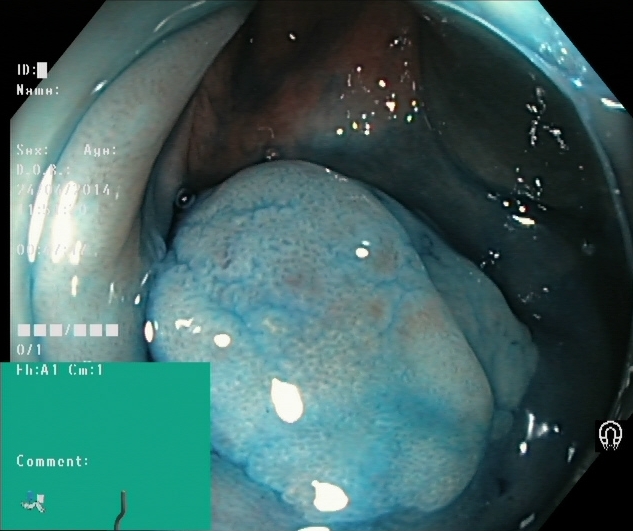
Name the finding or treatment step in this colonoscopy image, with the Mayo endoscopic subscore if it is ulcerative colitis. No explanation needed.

dyed and lifted polyp (pre-resection)